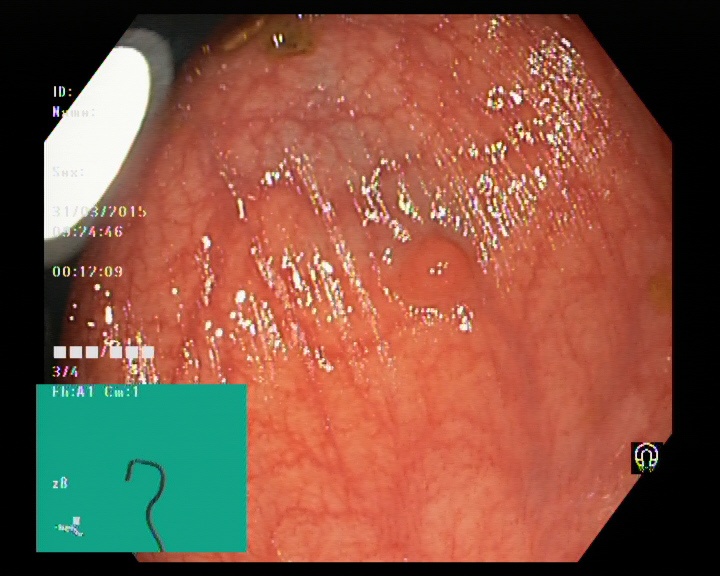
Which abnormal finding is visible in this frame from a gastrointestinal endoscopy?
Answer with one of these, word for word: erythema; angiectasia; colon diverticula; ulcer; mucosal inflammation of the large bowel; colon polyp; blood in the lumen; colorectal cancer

colon polyp